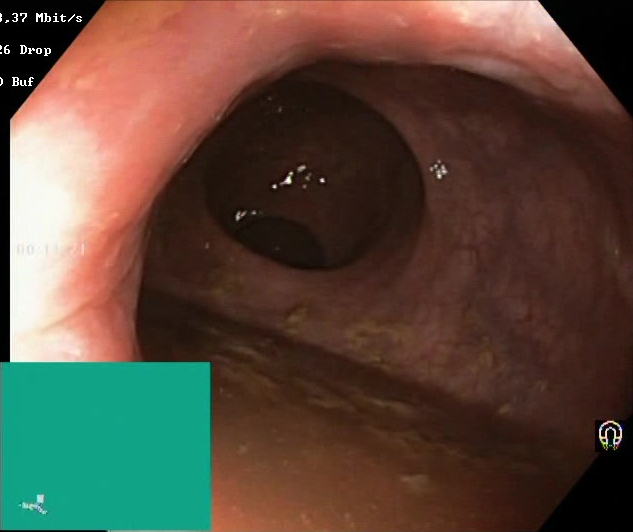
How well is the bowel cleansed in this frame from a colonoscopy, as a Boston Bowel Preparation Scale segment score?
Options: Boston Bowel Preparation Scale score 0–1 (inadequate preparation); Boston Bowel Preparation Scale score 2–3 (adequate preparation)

Boston Bowel Preparation Scale score 0–1 (inadequate preparation)